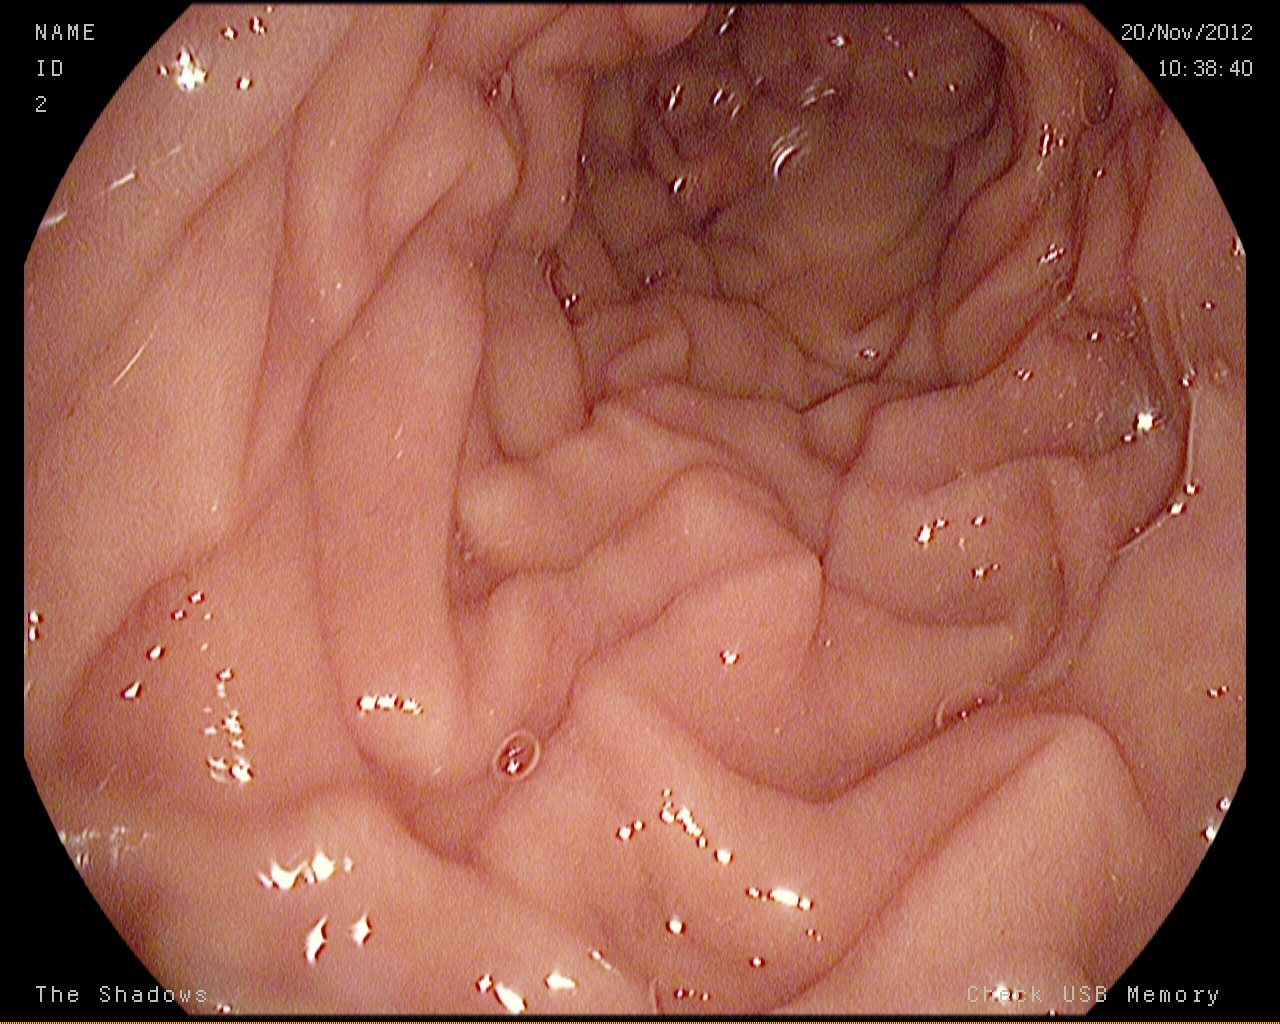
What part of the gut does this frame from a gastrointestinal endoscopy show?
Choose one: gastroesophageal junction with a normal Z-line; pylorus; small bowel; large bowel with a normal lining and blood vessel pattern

small bowel